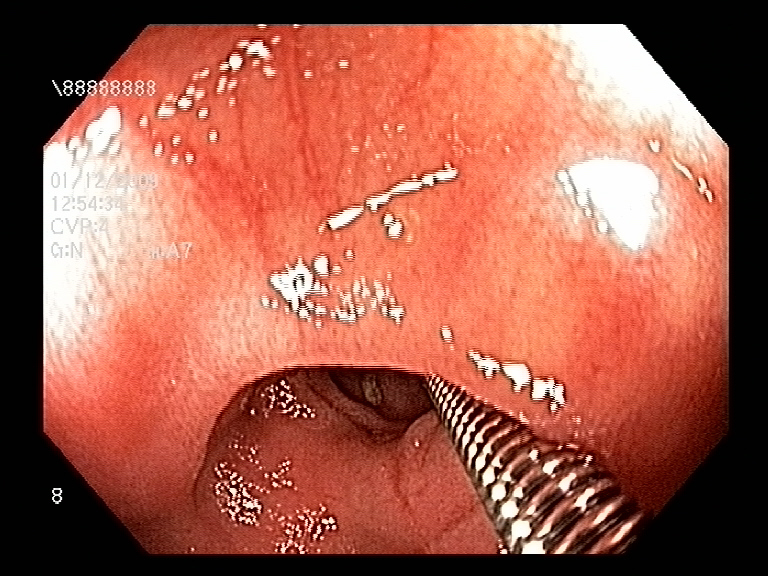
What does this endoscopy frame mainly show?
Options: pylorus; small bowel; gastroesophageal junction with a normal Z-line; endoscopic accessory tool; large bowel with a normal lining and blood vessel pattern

endoscopic accessory tool